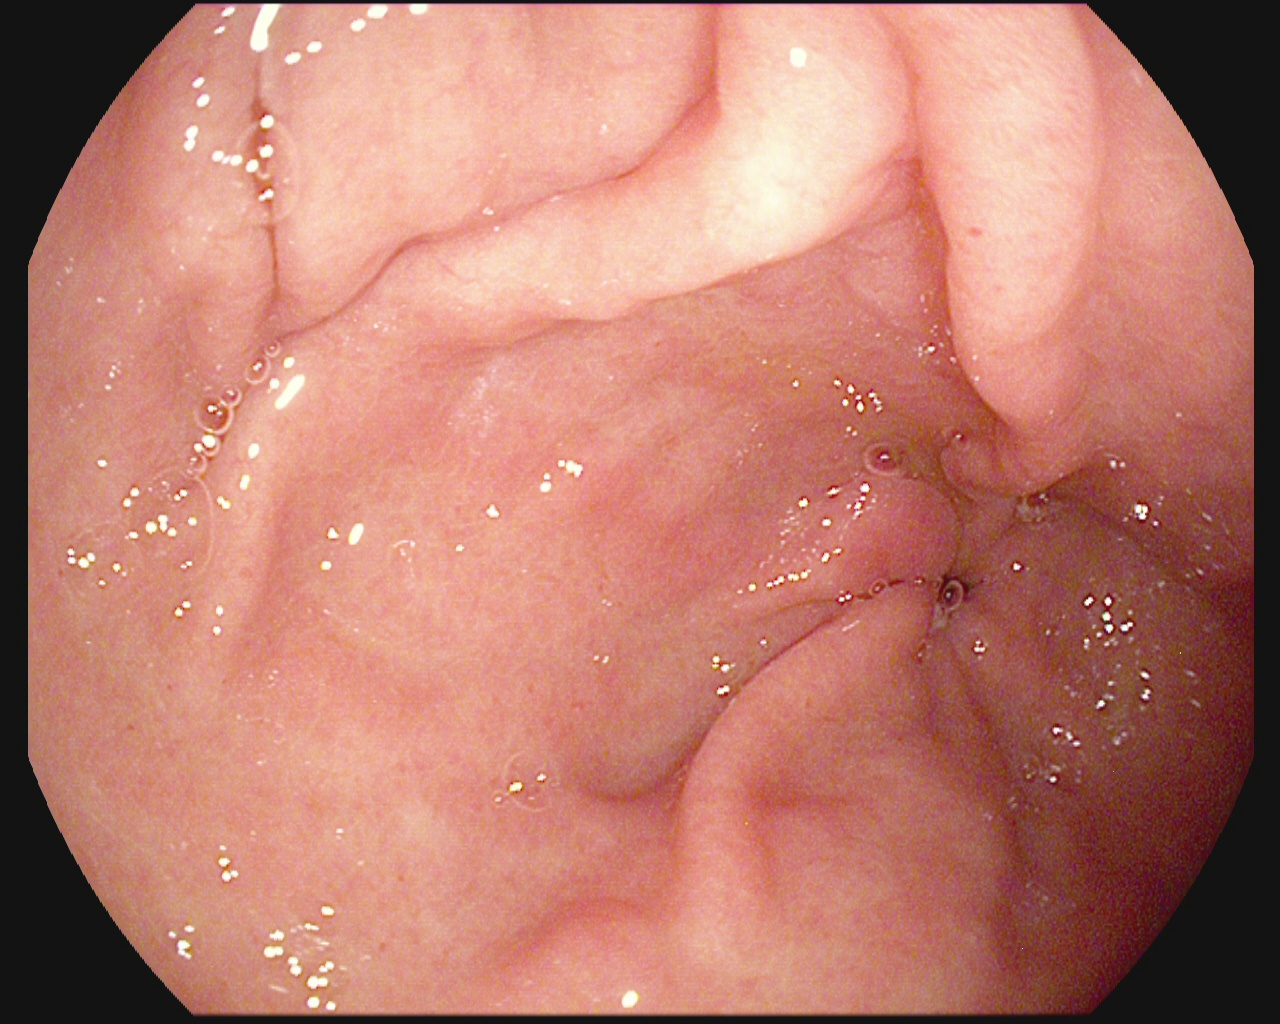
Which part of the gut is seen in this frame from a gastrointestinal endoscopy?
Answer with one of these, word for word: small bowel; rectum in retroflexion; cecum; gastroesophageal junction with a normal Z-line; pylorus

pylorus